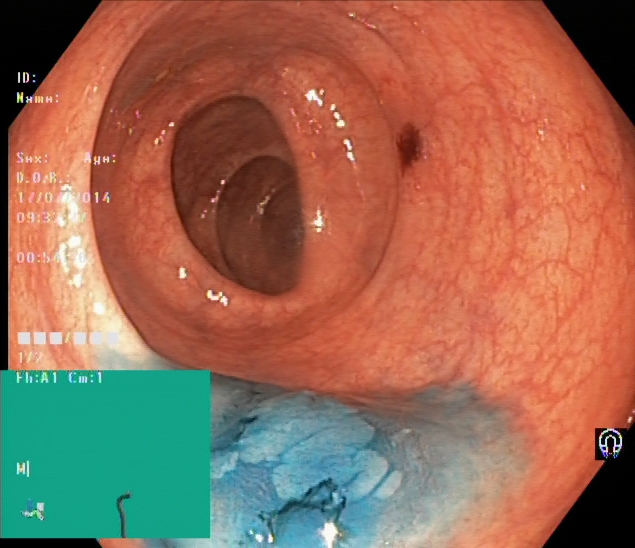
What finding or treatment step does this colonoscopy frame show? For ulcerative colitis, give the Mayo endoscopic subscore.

dyed and lifted polyp (pre-resection)